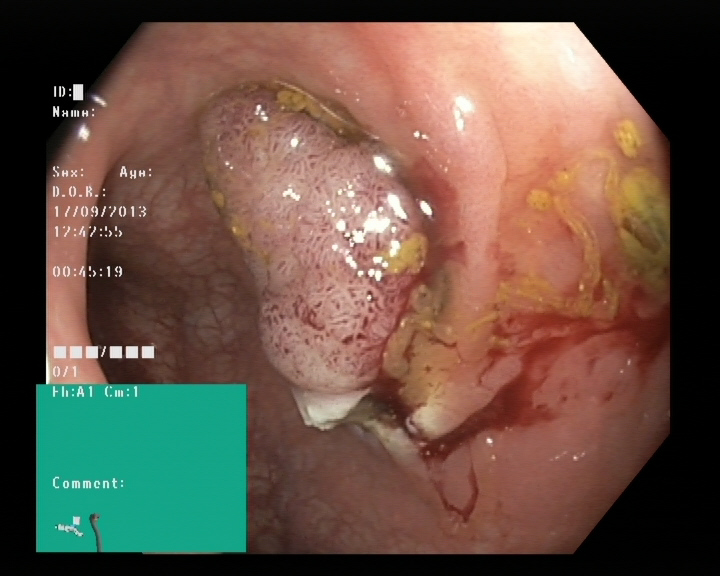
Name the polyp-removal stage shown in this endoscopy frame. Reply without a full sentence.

resected polyp